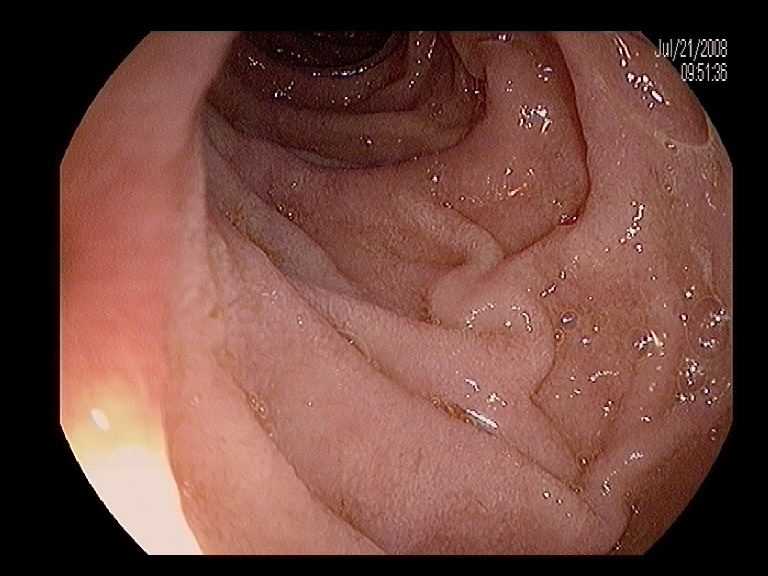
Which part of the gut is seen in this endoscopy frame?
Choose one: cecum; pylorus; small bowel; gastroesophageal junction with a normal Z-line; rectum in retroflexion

small bowel